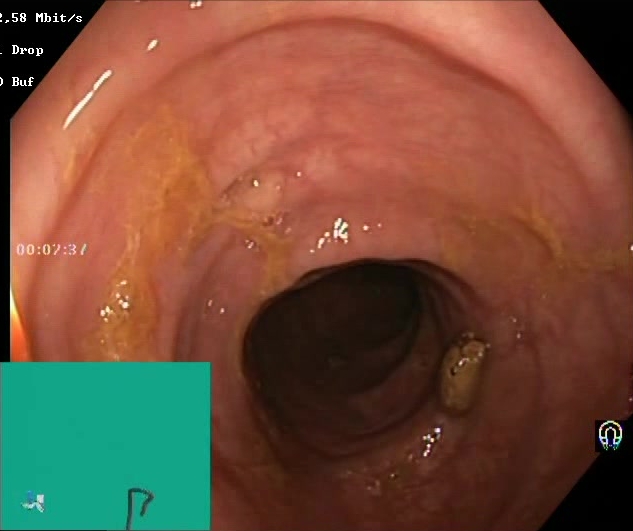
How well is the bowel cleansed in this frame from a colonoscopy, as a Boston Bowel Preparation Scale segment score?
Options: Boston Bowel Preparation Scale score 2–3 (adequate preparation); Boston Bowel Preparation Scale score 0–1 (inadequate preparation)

Boston Bowel Preparation Scale score 2–3 (adequate preparation)